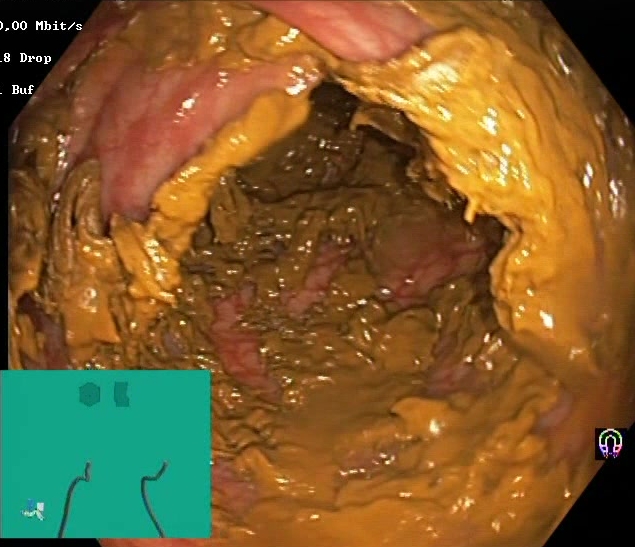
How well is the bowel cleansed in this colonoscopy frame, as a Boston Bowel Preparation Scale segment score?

Boston Bowel Preparation Scale score 0–1 (inadequate preparation)